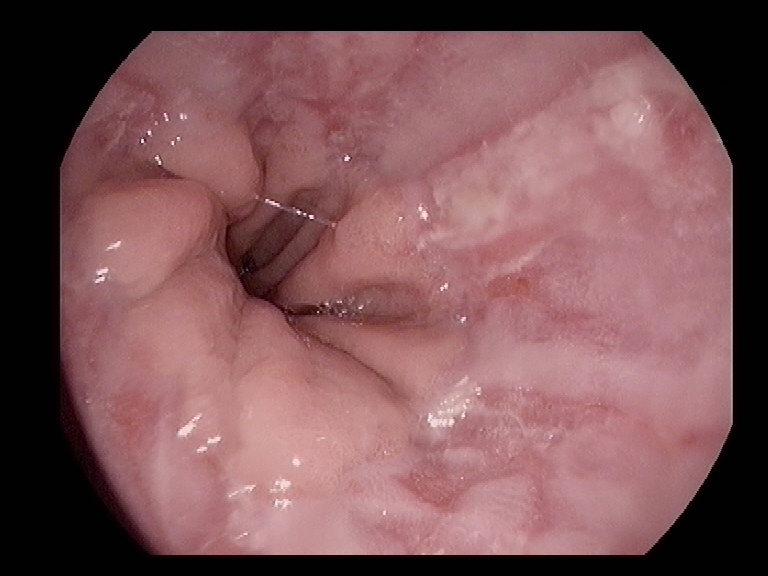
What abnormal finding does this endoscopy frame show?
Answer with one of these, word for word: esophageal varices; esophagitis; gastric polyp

esophagitis